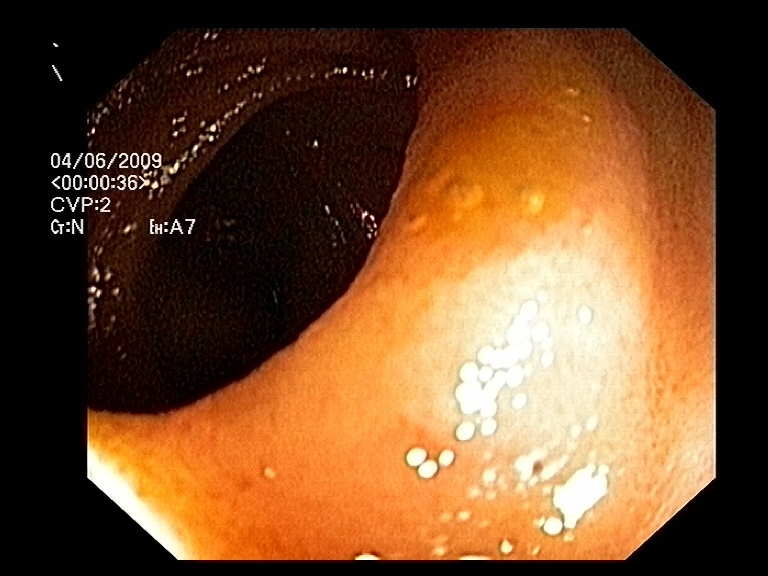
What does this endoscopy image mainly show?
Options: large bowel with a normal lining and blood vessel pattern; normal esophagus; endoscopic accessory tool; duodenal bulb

large bowel with a normal lining and blood vessel pattern